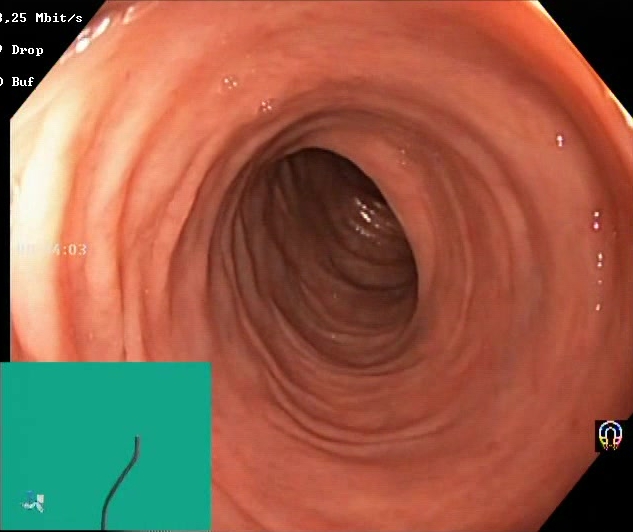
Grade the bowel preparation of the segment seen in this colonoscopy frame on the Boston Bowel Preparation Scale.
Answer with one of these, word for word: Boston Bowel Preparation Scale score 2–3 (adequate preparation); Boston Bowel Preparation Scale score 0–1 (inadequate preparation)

Boston Bowel Preparation Scale score 2–3 (adequate preparation)